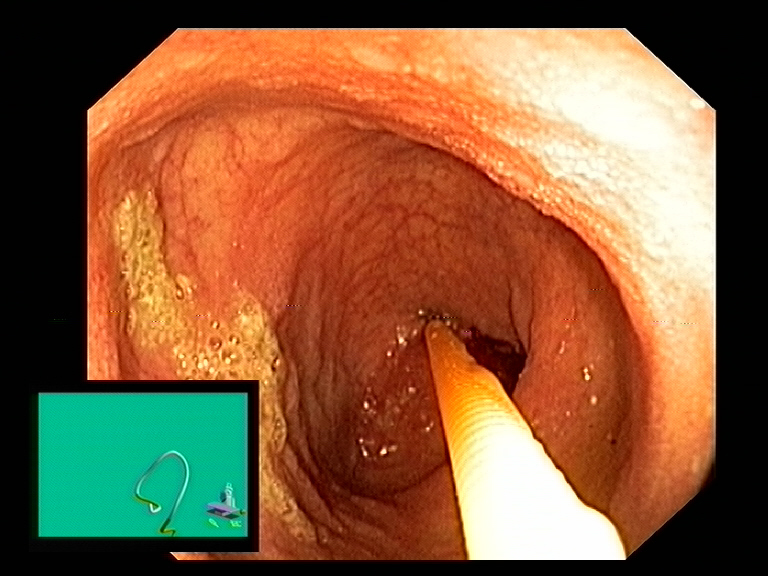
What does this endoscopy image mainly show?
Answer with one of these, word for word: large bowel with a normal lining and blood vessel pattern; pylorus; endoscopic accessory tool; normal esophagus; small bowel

endoscopic accessory tool